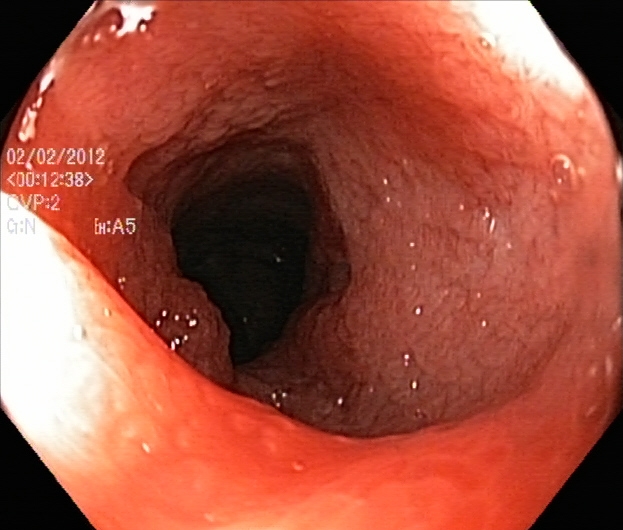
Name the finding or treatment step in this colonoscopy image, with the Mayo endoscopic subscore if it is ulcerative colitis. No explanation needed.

ulcerative colitis, Mayo endoscopic subscore 2